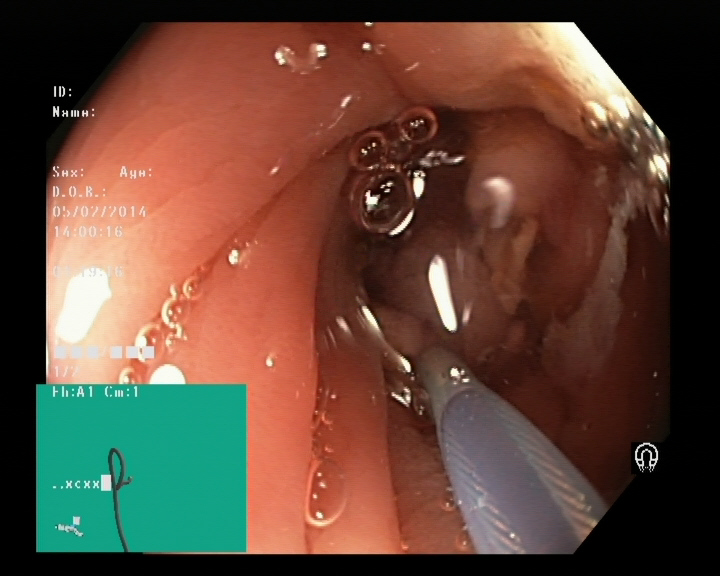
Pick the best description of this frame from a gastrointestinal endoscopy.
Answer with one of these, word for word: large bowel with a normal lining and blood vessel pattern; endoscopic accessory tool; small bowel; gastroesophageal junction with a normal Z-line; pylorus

endoscopic accessory tool